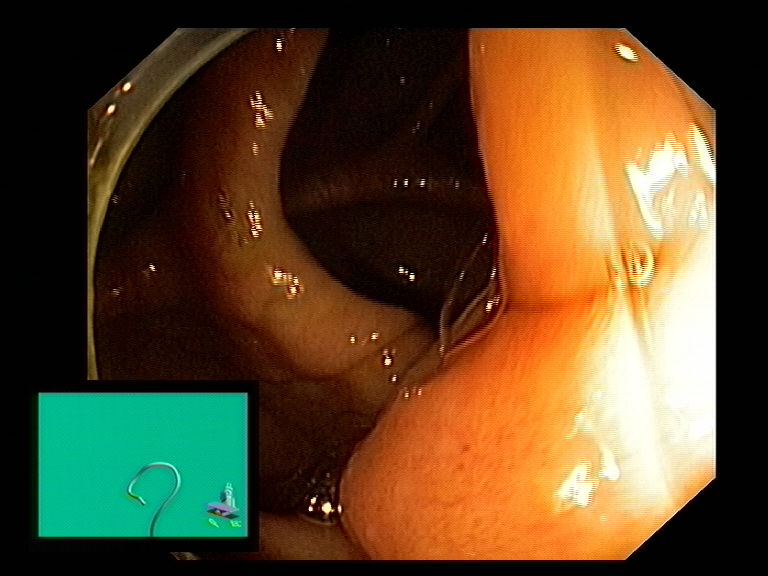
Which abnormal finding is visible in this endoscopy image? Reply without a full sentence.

colon polyp